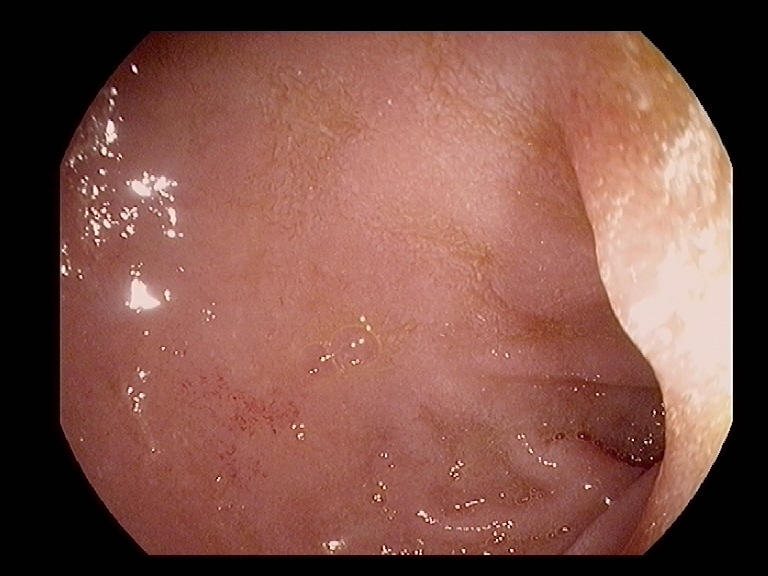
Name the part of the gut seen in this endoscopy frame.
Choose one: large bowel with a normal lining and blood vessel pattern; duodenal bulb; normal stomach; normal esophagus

duodenal bulb